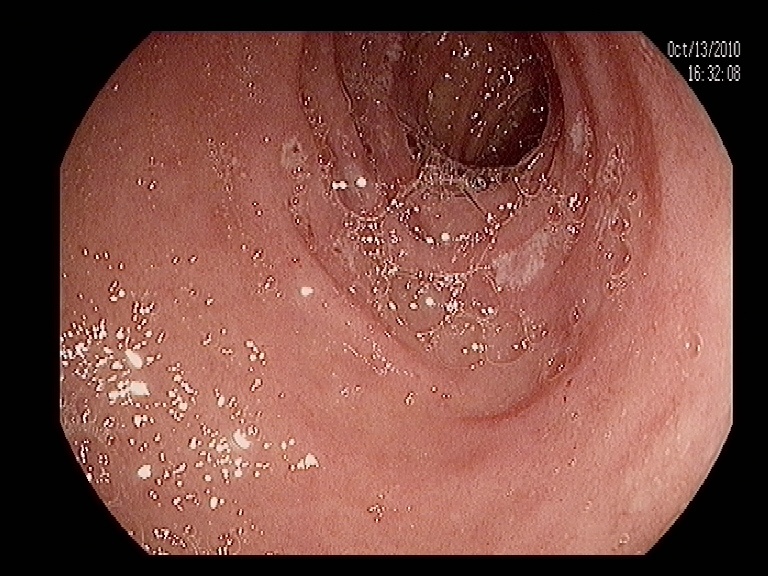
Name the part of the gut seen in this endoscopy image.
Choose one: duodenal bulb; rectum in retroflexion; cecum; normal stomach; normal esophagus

duodenal bulb